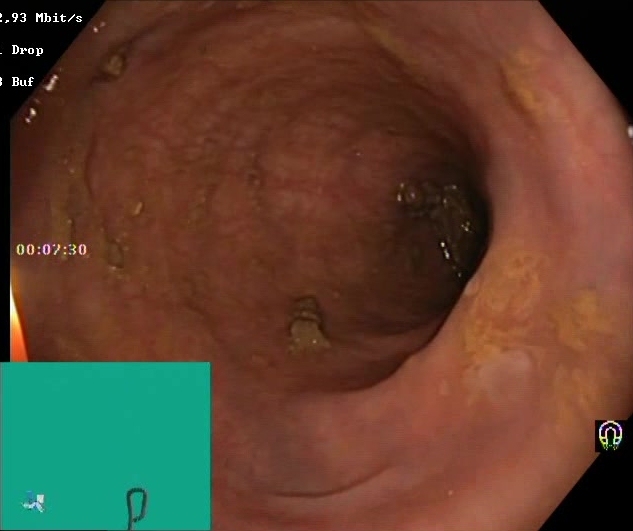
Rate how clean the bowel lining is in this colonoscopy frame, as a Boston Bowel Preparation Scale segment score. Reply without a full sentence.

Boston Bowel Preparation Scale score 2–3 (adequate preparation)